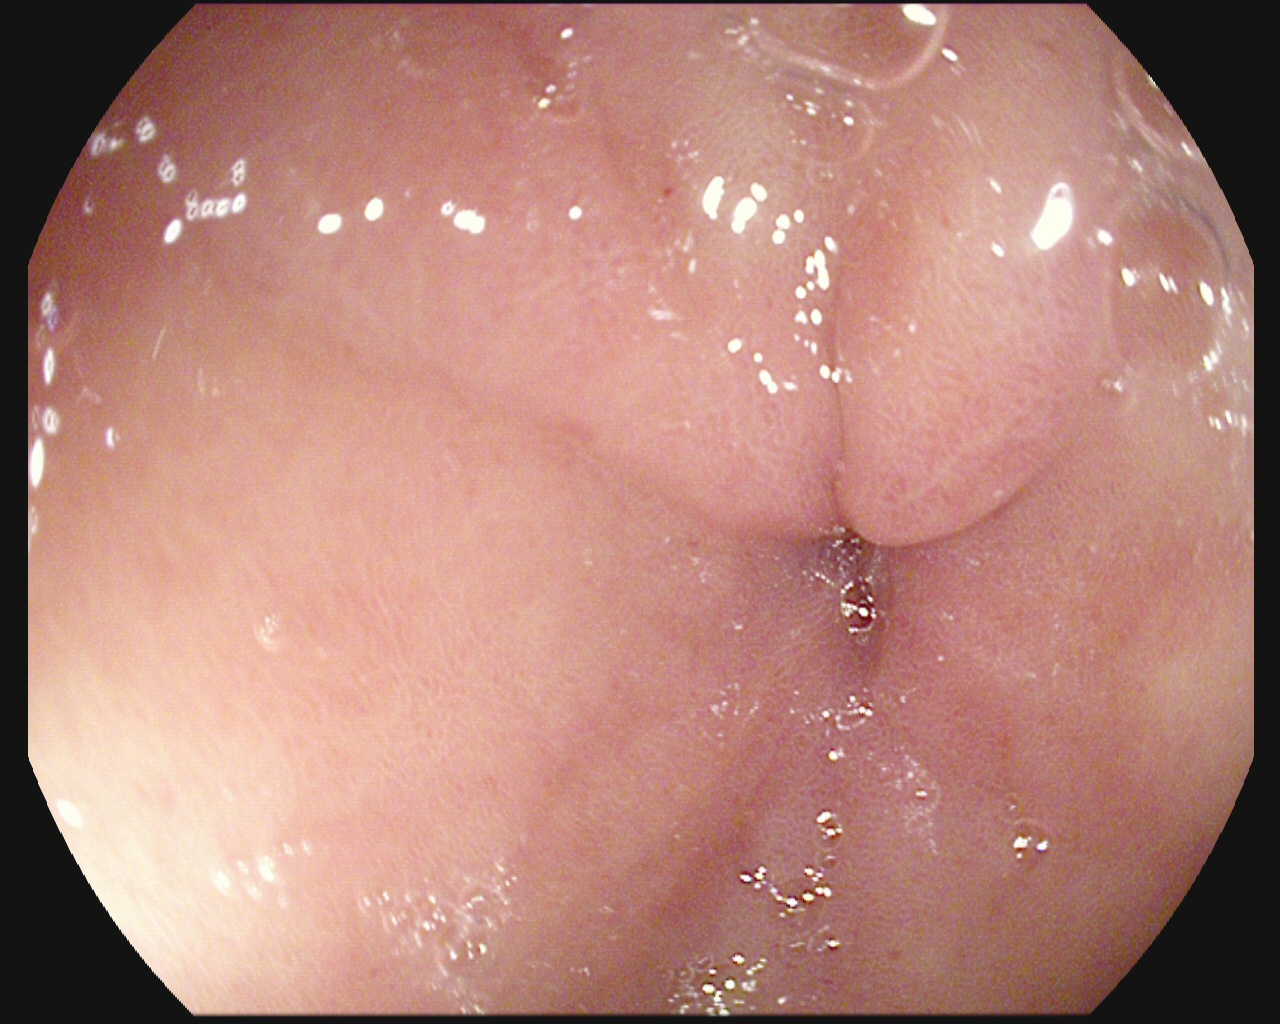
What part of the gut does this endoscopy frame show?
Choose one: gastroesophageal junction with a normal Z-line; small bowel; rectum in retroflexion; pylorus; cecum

pylorus